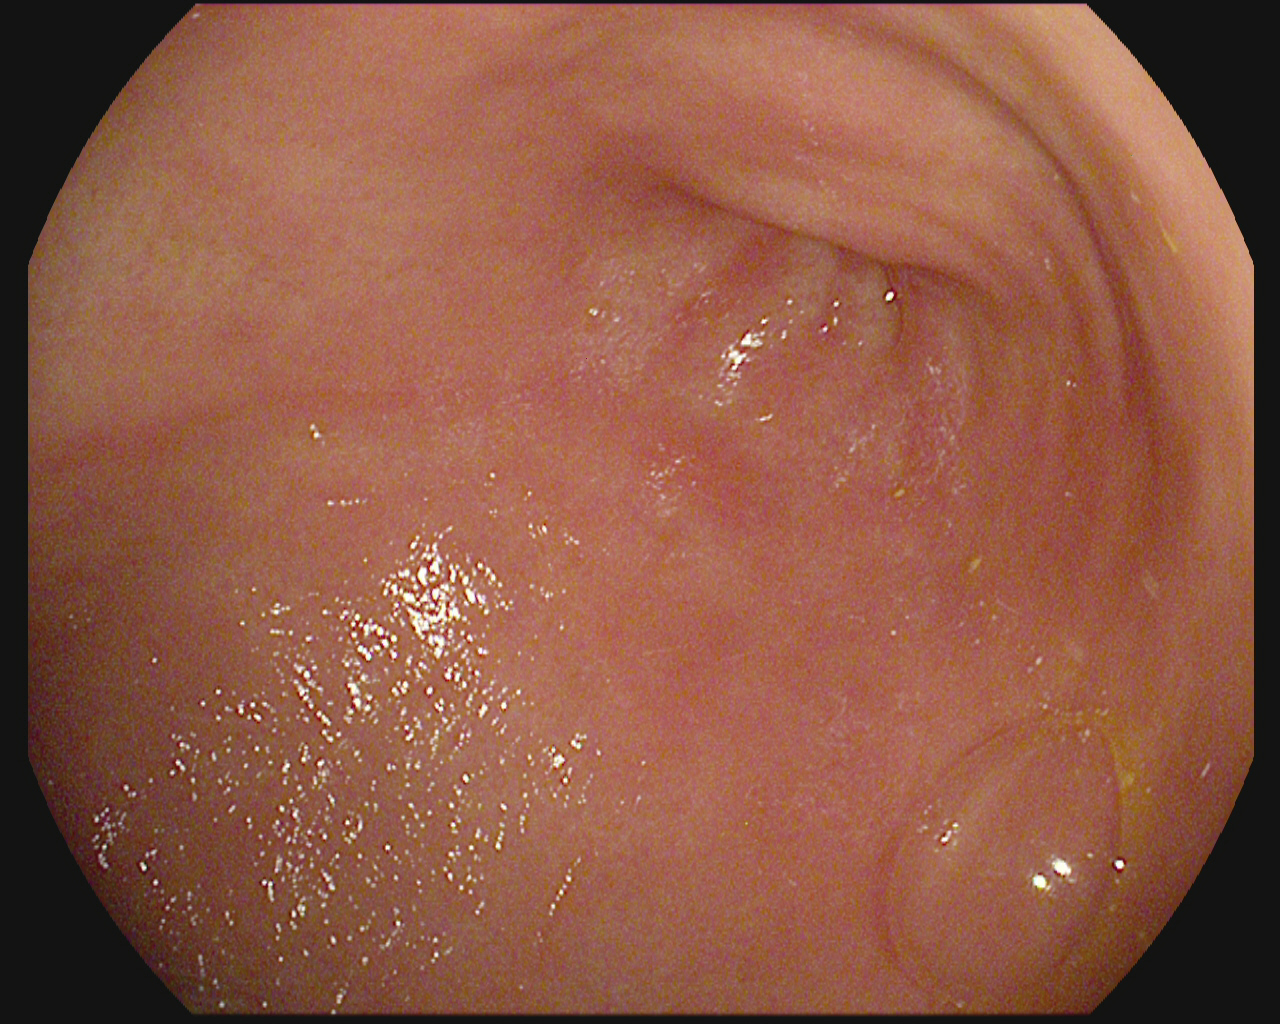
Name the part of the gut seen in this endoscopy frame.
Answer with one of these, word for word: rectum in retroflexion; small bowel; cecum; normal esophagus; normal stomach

normal stomach